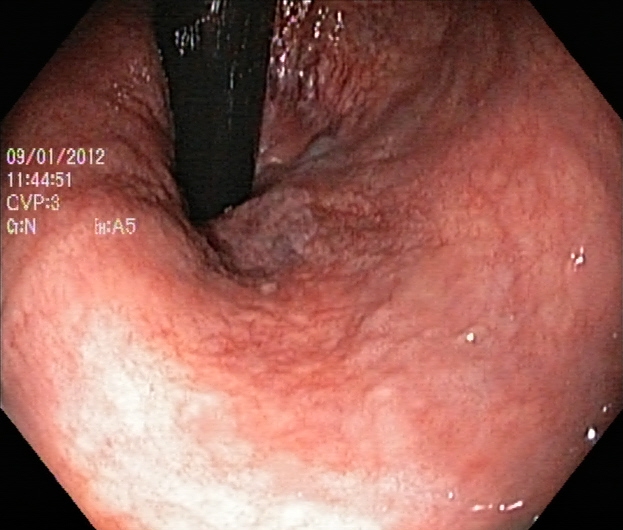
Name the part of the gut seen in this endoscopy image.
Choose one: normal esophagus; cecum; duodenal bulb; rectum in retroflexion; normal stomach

rectum in retroflexion